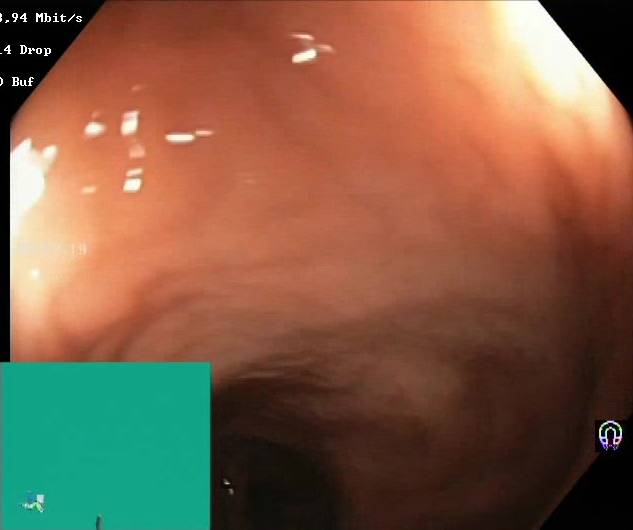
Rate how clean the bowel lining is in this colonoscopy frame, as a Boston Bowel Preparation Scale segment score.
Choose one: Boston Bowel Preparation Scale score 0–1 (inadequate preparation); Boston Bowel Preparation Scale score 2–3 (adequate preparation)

Boston Bowel Preparation Scale score 2–3 (adequate preparation)